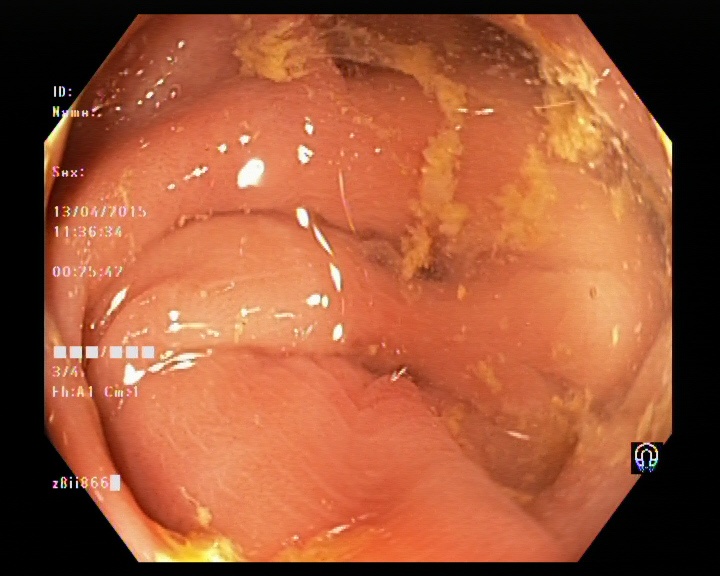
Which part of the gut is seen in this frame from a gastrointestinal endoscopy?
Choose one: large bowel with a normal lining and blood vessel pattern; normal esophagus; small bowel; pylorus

large bowel with a normal lining and blood vessel pattern